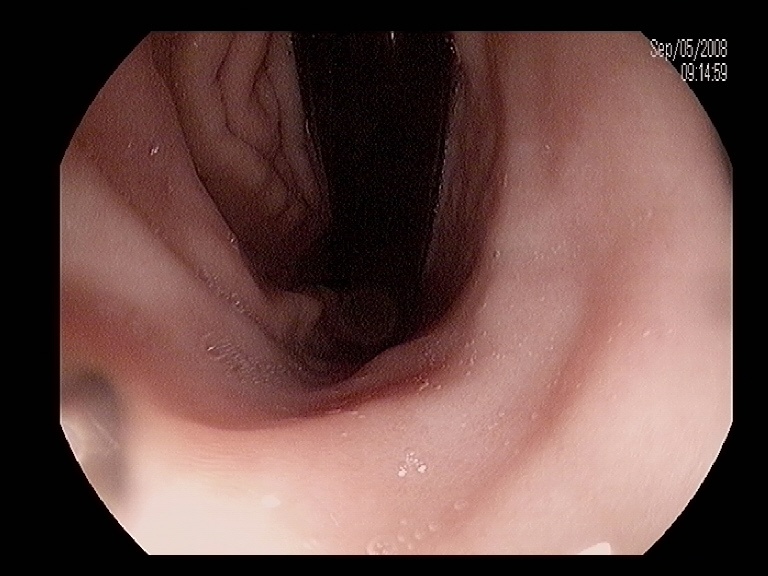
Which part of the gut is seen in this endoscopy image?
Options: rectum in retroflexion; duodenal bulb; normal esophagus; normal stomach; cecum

normal stomach